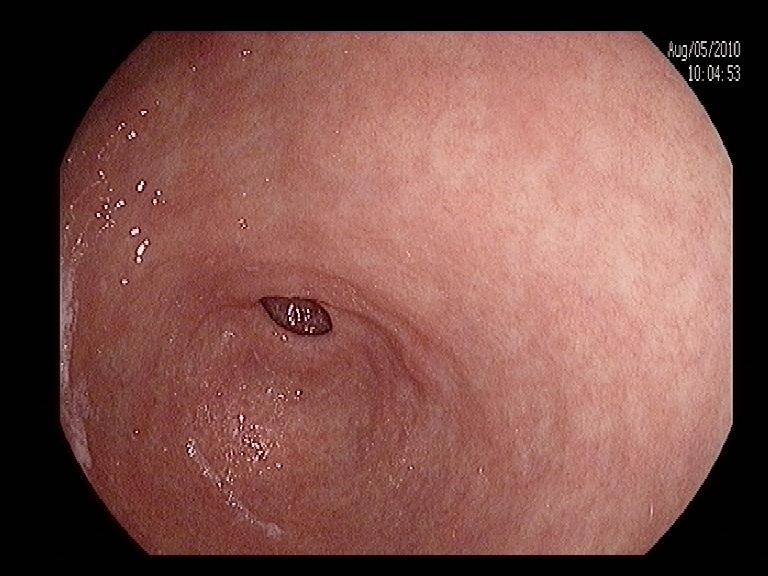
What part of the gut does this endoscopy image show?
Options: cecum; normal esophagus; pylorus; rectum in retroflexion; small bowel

pylorus